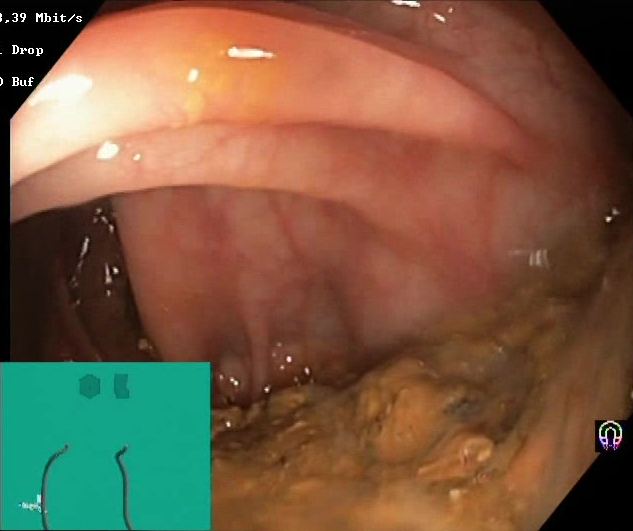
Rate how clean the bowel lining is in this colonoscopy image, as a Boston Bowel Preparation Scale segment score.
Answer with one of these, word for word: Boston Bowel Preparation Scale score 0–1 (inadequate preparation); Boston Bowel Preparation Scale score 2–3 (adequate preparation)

Boston Bowel Preparation Scale score 0–1 (inadequate preparation)